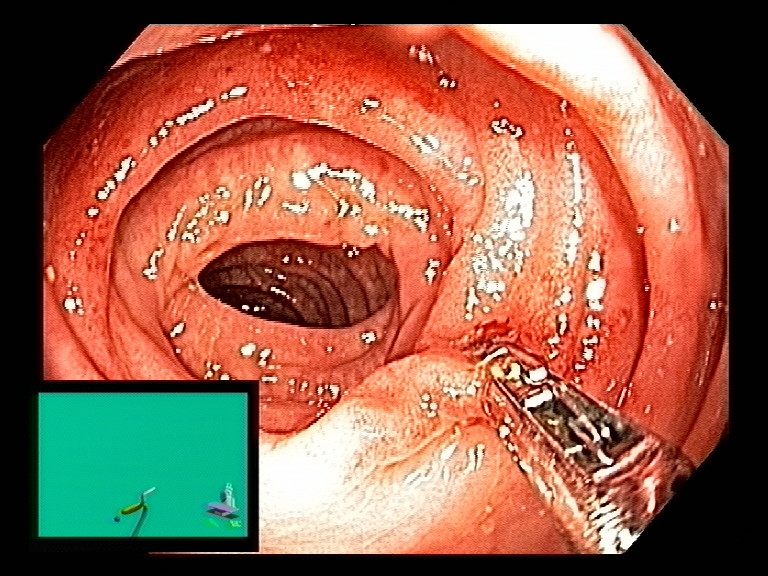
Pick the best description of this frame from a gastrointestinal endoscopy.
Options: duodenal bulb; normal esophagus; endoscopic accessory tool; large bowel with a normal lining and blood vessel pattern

endoscopic accessory tool